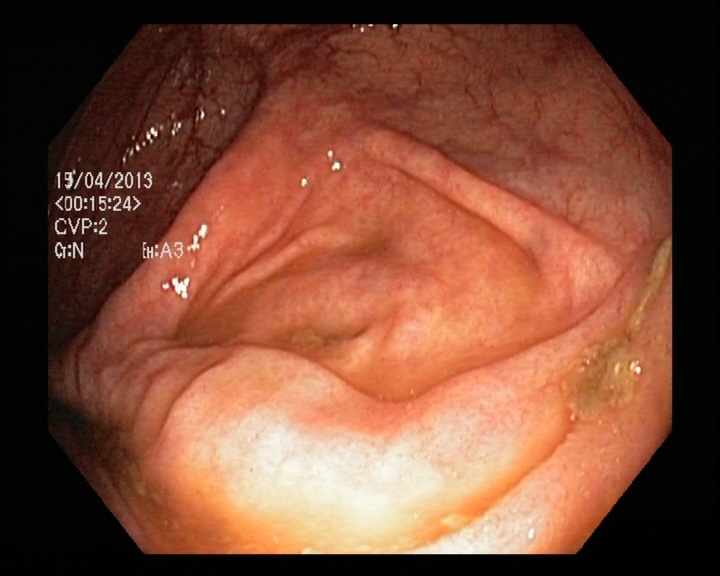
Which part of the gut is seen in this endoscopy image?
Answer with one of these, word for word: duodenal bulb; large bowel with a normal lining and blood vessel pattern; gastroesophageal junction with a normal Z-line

large bowel with a normal lining and blood vessel pattern